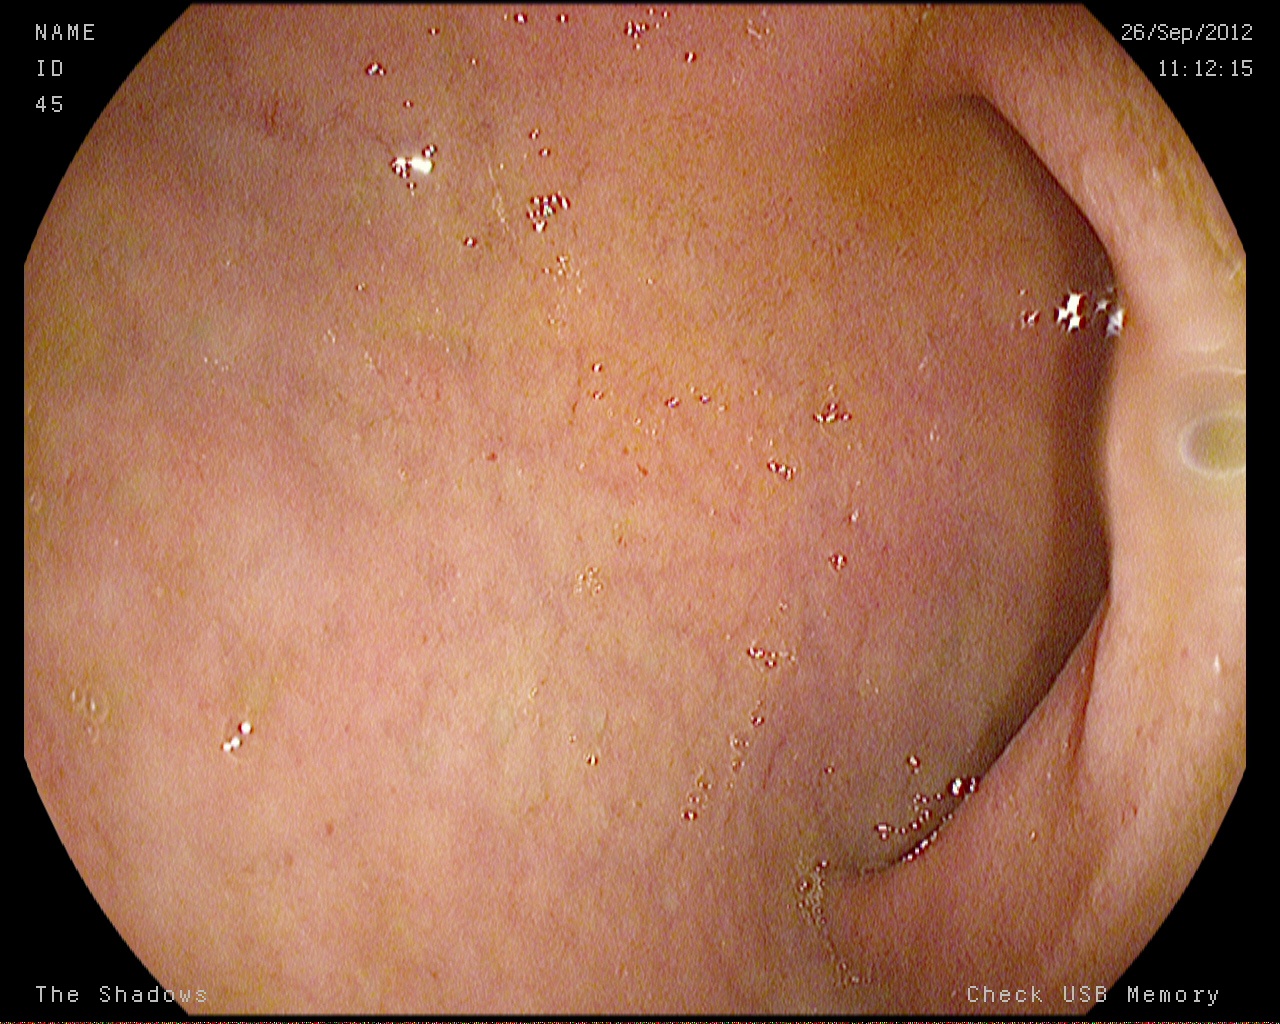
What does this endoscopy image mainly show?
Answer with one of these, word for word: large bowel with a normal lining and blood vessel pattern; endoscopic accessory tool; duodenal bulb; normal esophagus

duodenal bulb